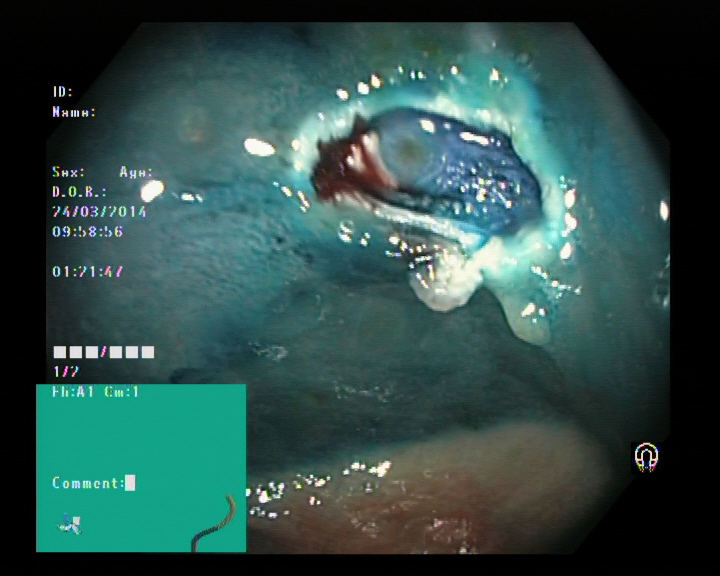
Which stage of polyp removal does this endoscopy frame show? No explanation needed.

dyed resection margin (post-polypectomy)